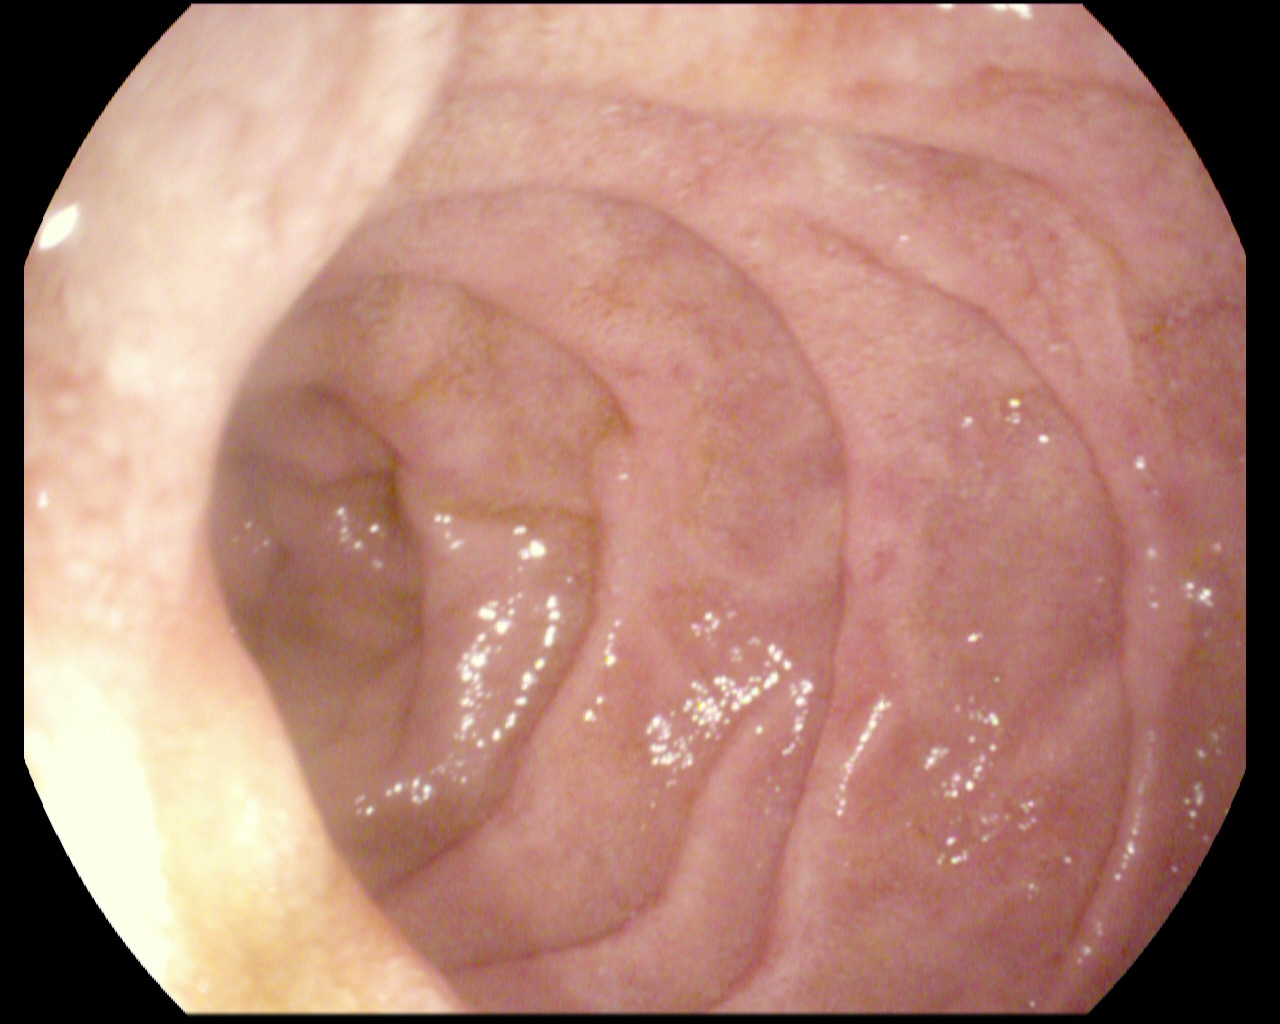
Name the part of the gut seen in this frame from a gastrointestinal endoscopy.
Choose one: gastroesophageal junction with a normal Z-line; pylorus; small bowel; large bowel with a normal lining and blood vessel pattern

small bowel